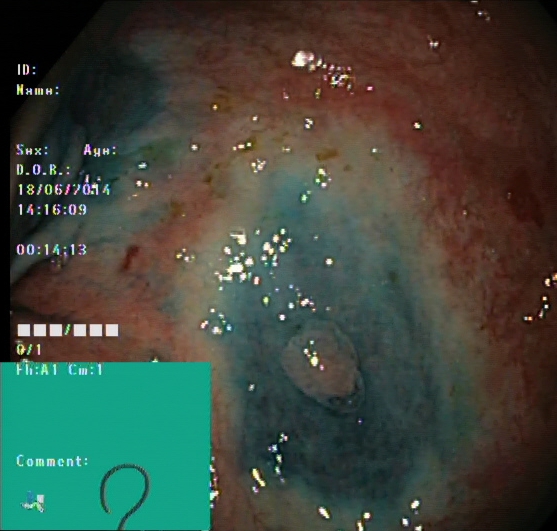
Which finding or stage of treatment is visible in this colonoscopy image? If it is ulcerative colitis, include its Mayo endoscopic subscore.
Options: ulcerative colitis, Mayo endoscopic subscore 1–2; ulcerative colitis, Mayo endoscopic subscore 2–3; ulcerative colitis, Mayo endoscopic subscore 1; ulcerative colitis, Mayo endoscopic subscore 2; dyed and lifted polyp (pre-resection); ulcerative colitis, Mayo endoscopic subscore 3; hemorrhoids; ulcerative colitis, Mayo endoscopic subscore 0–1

dyed and lifted polyp (pre-resection)